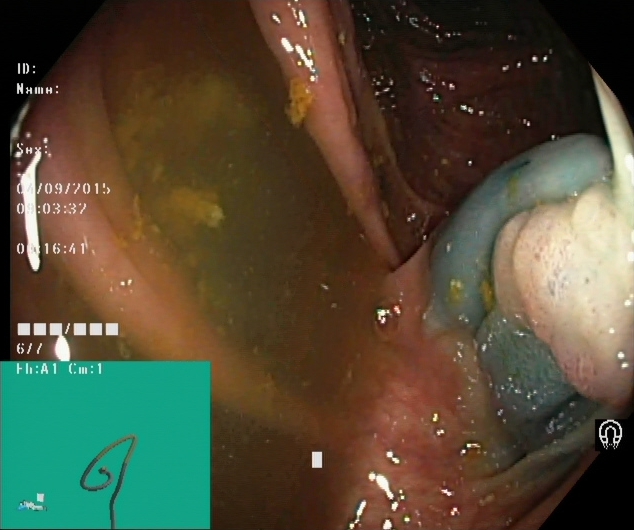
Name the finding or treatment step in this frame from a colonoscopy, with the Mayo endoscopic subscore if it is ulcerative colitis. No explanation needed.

dyed and lifted polyp (pre-resection)